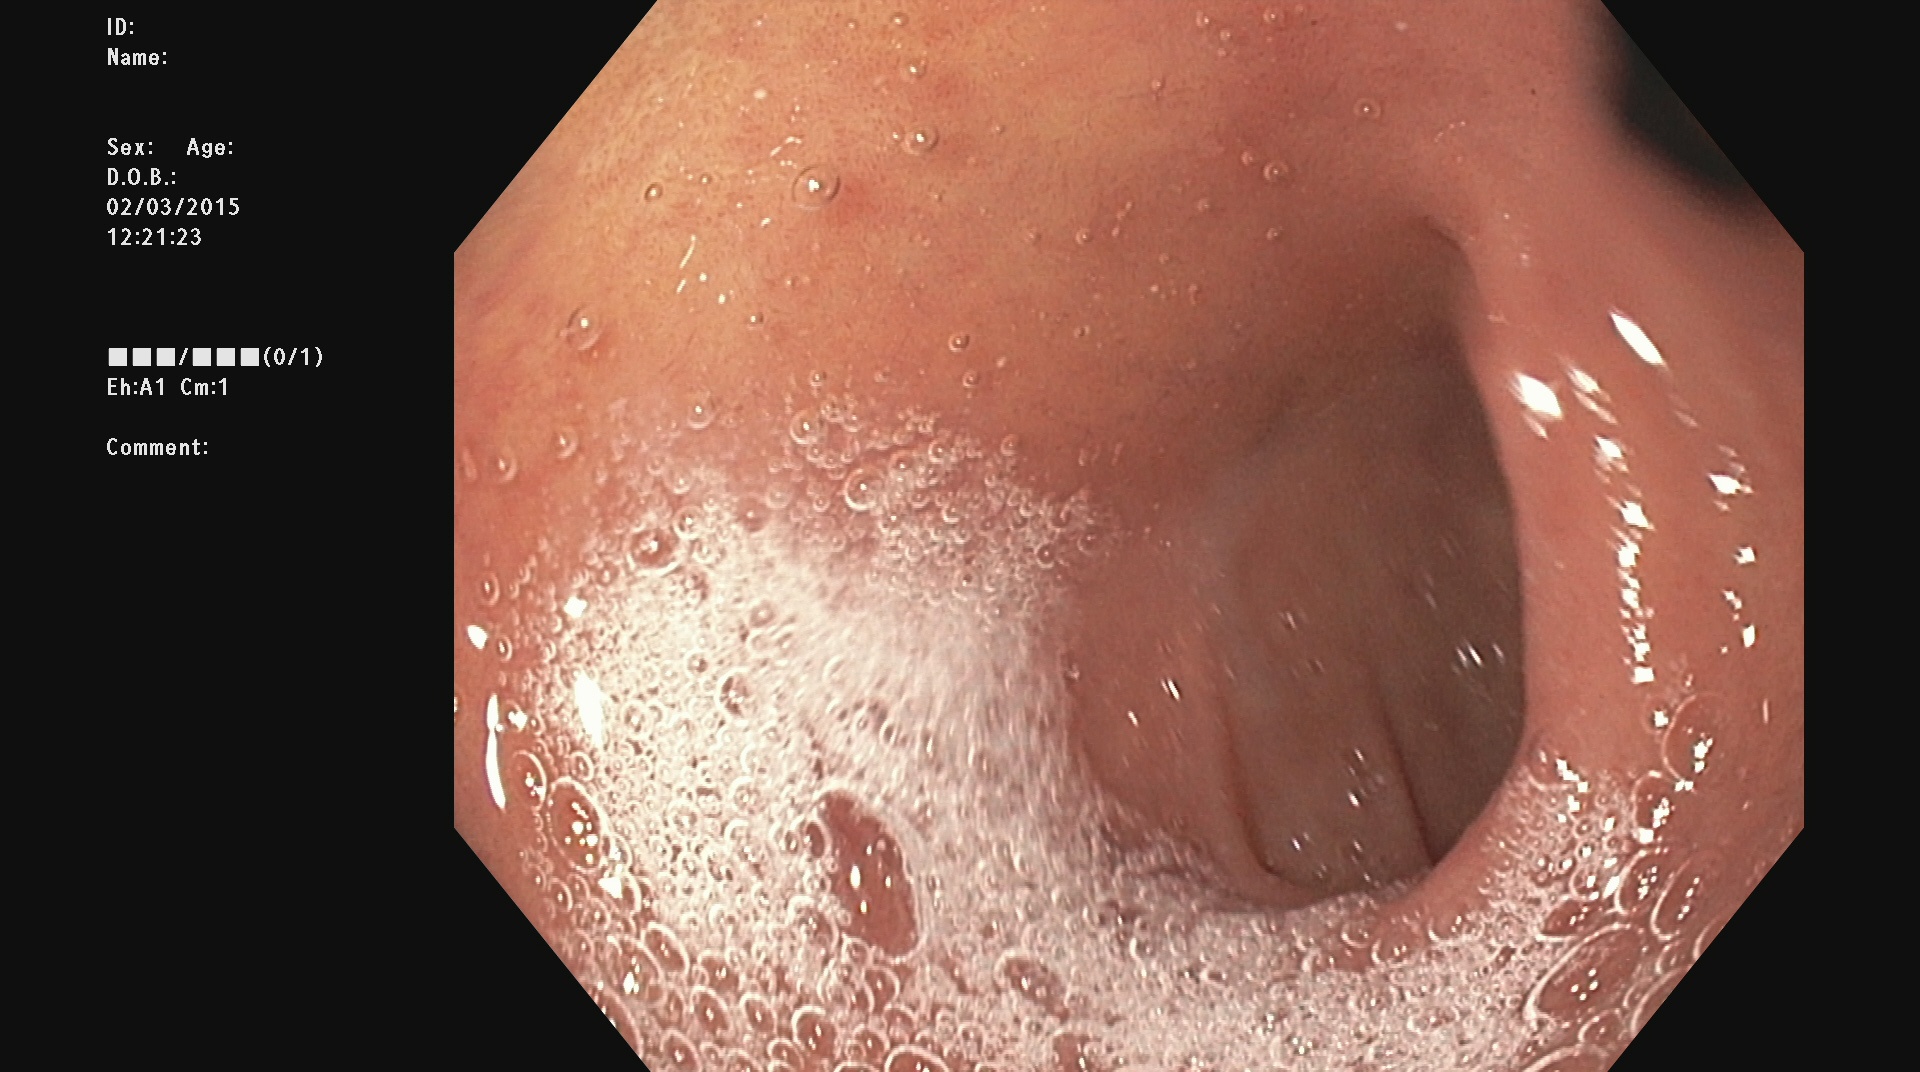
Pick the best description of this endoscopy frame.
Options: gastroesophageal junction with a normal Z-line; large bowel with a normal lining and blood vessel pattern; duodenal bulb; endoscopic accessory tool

duodenal bulb